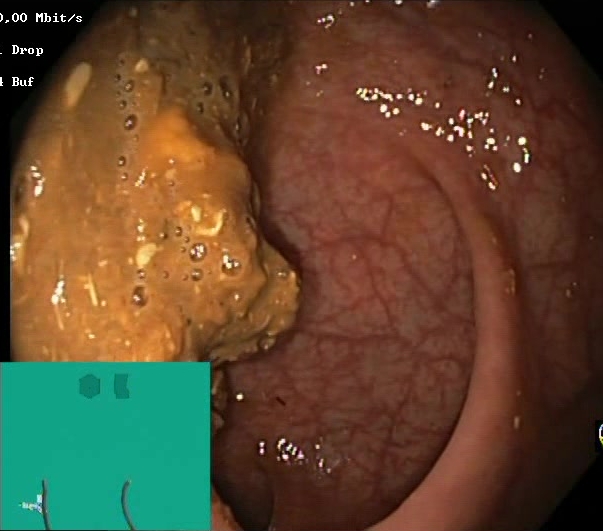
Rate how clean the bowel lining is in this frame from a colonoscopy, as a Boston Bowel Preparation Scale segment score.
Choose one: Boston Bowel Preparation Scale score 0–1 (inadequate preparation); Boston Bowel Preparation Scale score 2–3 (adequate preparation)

Boston Bowel Preparation Scale score 0–1 (inadequate preparation)